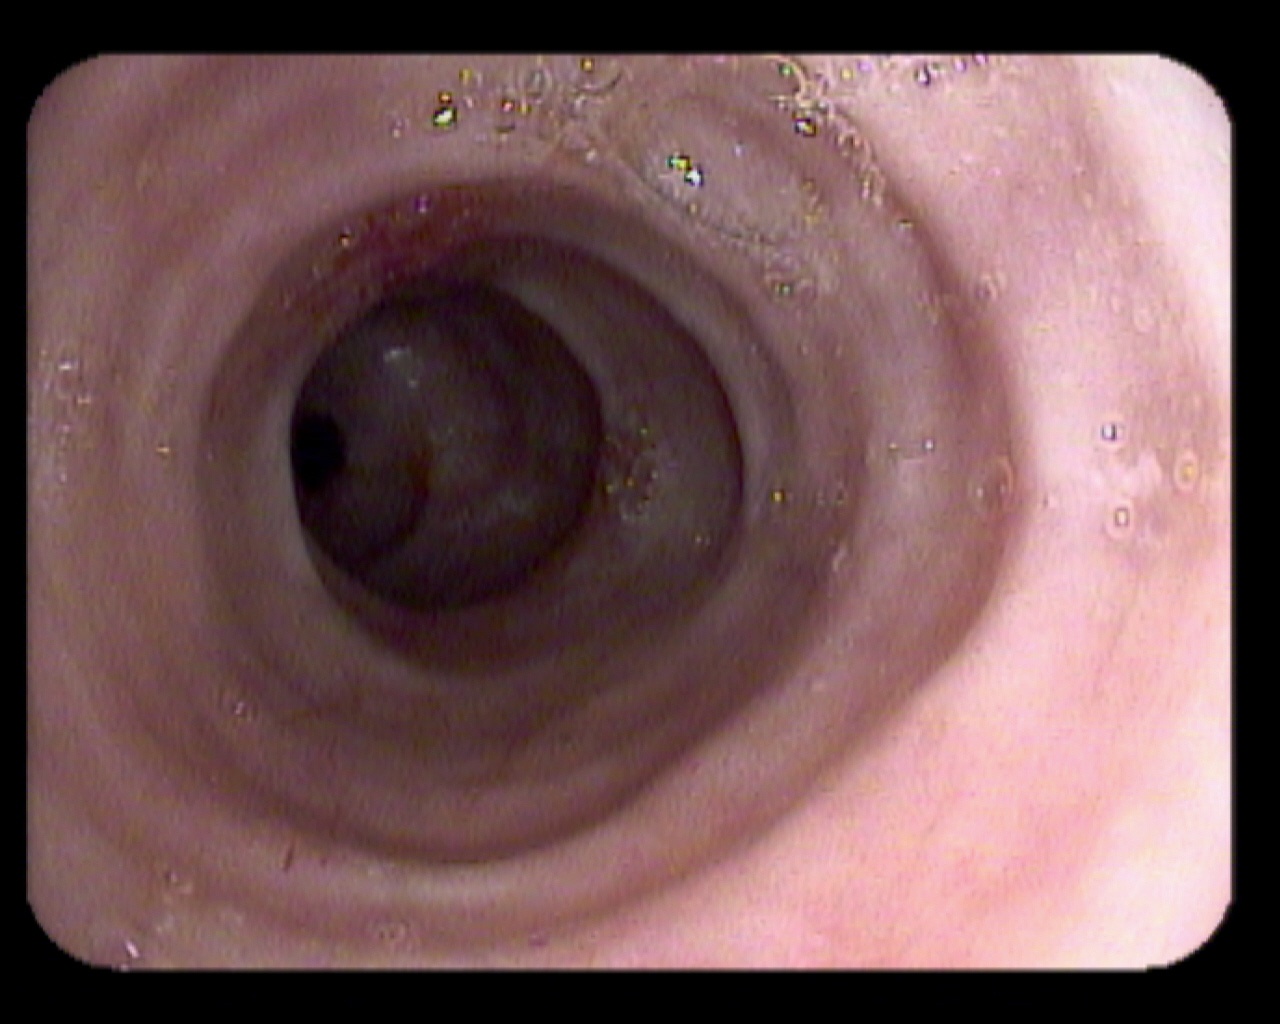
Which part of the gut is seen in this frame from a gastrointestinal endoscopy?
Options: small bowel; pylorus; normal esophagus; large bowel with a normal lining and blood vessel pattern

normal esophagus